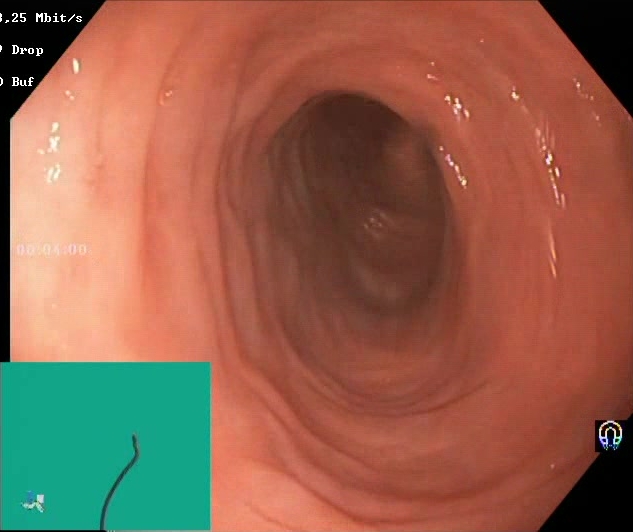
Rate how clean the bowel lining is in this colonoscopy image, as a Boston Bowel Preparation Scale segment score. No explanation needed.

Boston Bowel Preparation Scale score 2–3 (adequate preparation)